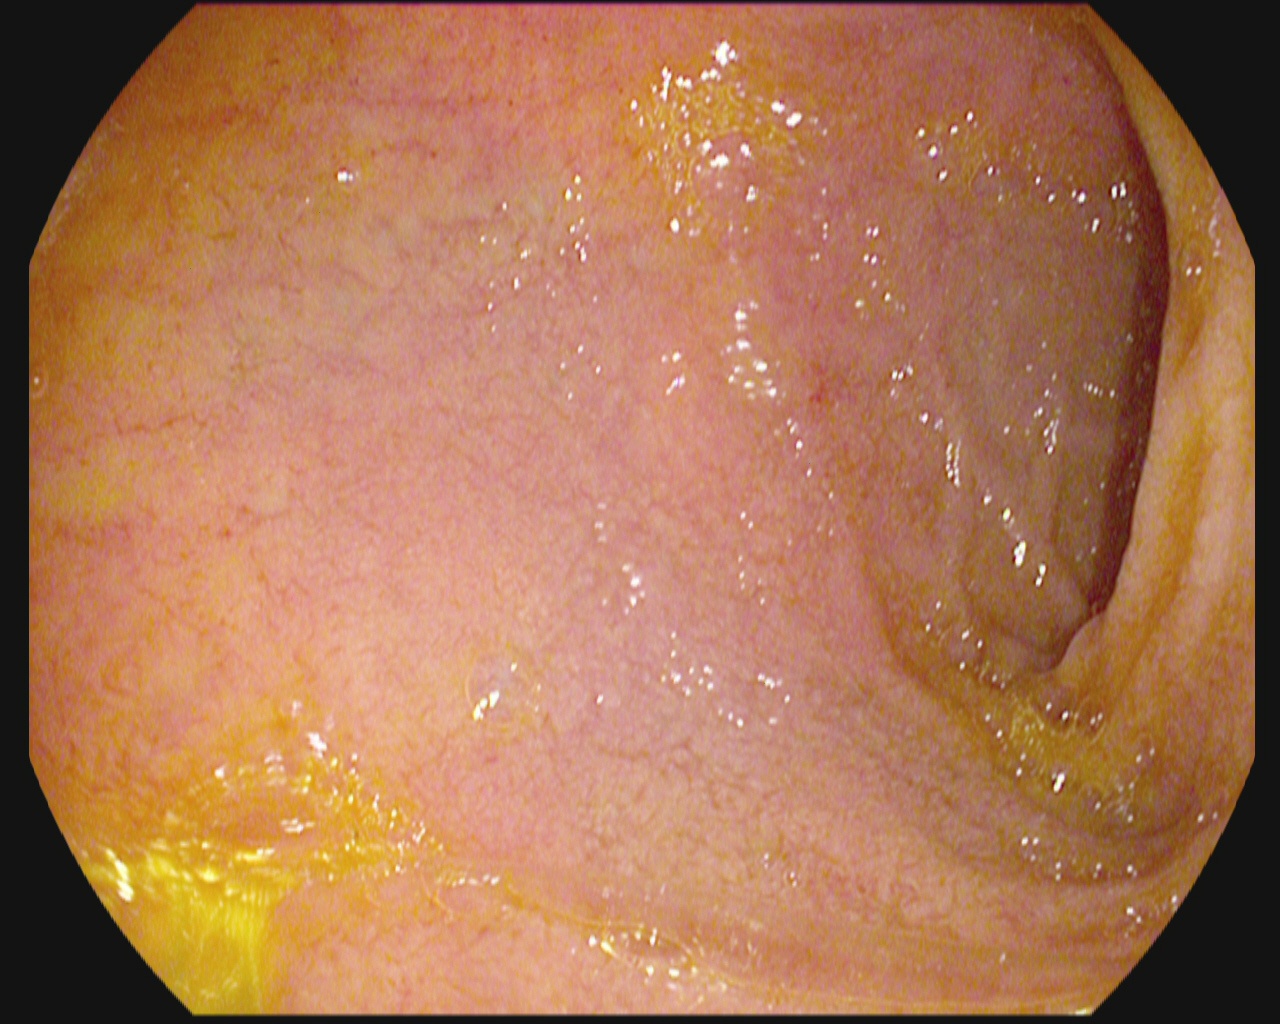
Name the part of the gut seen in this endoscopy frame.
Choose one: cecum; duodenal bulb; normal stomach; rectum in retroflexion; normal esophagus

duodenal bulb